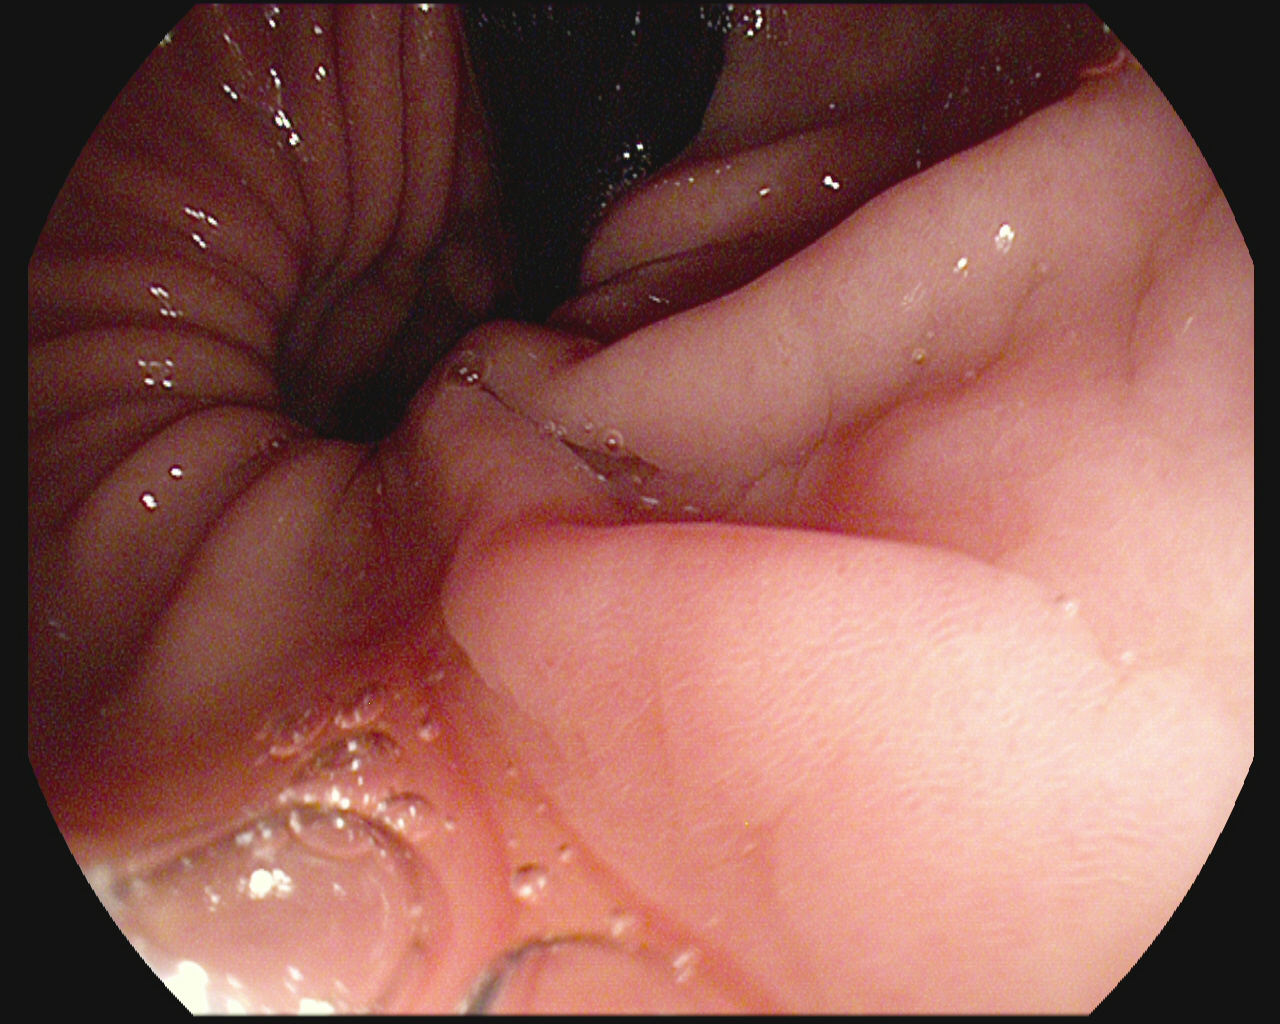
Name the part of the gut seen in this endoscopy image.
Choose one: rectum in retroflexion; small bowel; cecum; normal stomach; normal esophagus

normal stomach